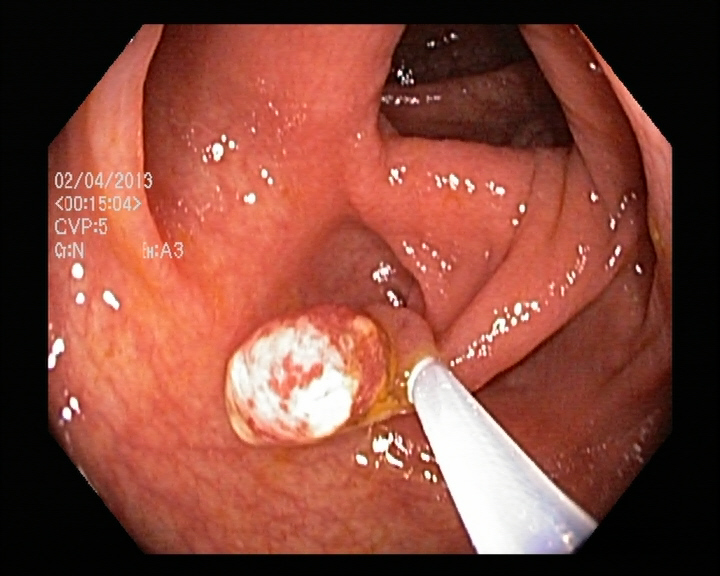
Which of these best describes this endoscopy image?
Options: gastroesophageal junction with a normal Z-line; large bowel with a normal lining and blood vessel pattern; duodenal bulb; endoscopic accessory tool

endoscopic accessory tool